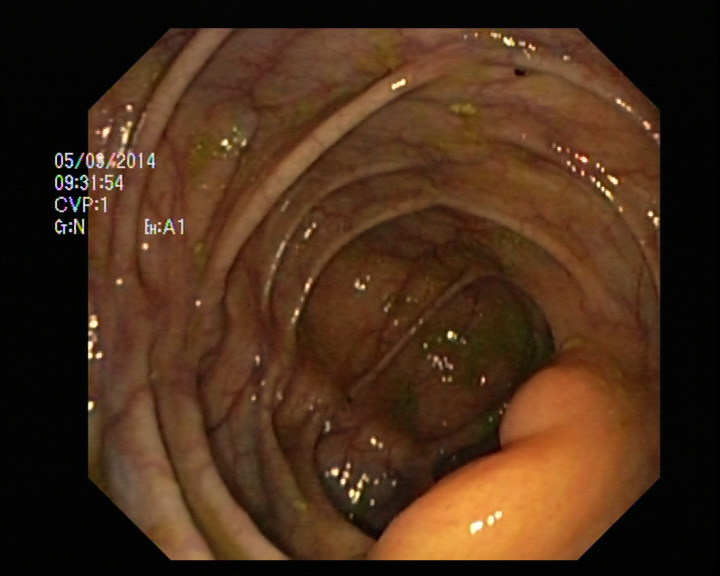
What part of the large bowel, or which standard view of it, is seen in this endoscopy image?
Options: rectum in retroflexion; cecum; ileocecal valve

ileocecal valve